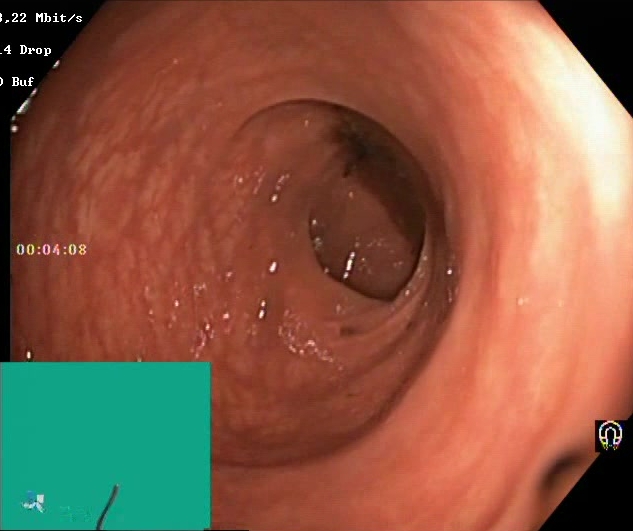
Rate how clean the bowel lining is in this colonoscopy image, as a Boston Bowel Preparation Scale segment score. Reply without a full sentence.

Boston Bowel Preparation Scale score 0–1 (inadequate preparation)